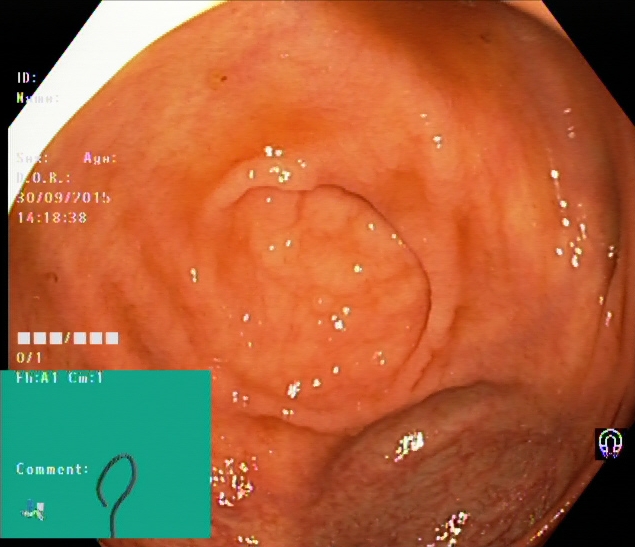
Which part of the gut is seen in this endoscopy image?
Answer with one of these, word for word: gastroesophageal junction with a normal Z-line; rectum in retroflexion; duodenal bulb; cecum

cecum